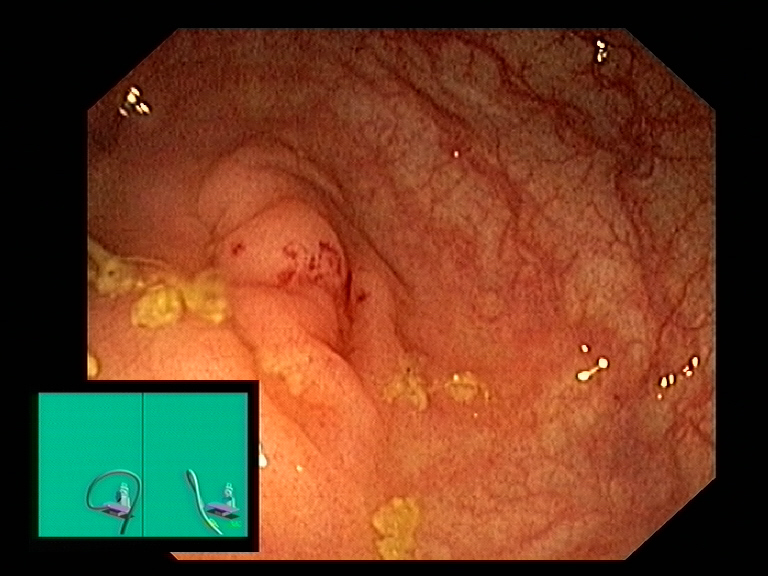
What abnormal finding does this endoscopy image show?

colon polyp